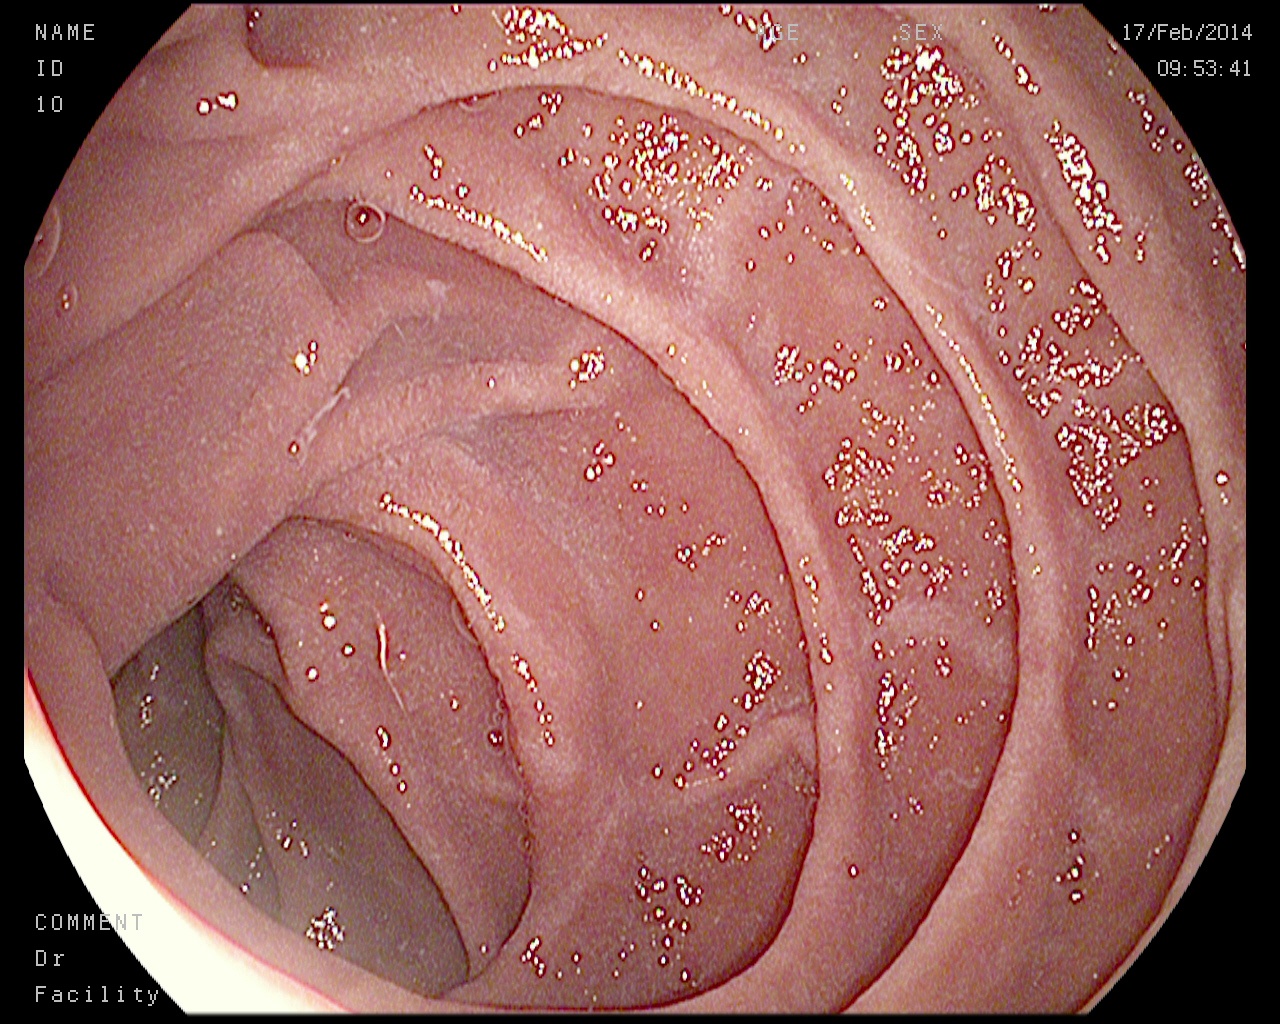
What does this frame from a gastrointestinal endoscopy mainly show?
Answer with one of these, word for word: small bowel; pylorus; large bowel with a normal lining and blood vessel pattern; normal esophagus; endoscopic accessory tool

small bowel